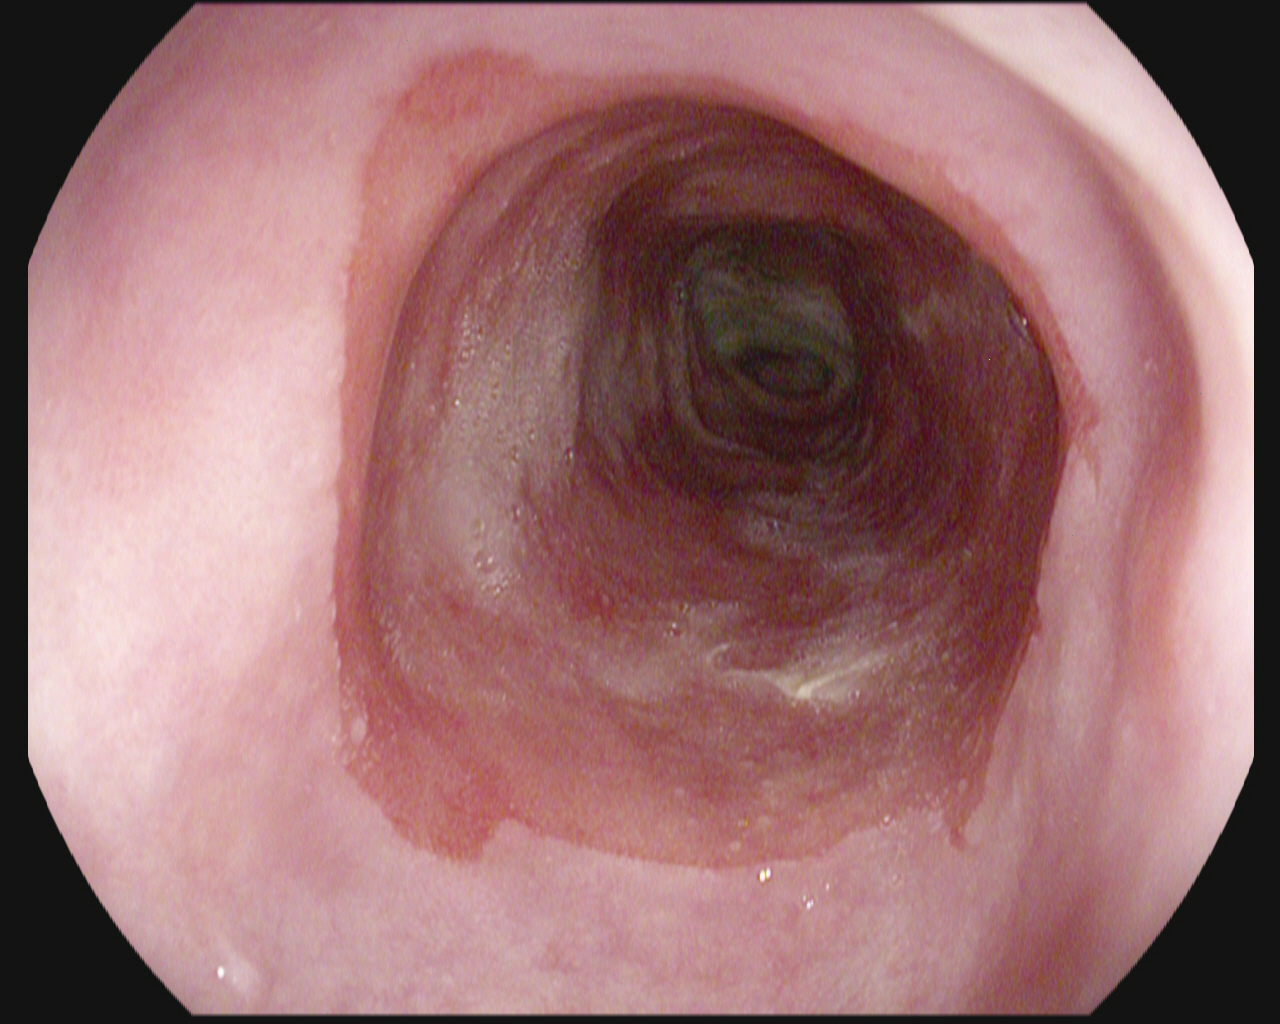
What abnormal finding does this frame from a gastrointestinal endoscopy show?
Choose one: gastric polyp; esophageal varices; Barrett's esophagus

Barrett's esophagus